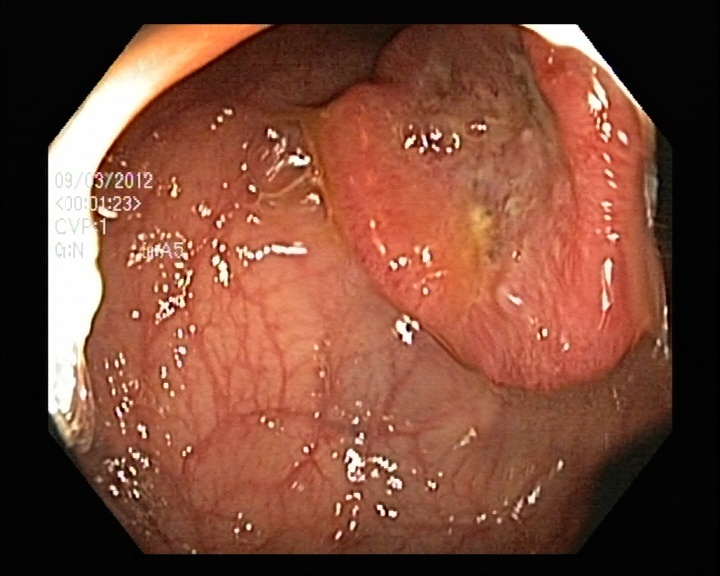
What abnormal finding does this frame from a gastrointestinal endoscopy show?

colorectal cancer